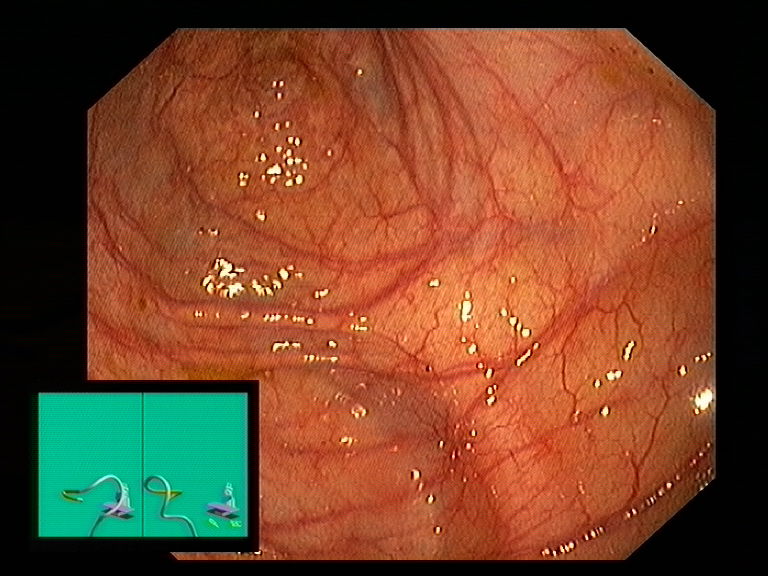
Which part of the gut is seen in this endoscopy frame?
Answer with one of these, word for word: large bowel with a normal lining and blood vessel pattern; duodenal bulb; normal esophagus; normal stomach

large bowel with a normal lining and blood vessel pattern